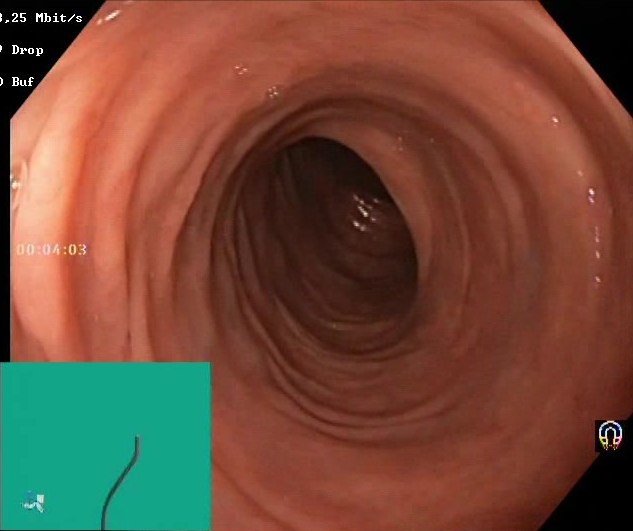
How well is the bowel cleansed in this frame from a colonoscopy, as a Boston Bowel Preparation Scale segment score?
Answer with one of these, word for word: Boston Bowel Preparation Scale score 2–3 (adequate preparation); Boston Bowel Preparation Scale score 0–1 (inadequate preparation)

Boston Bowel Preparation Scale score 2–3 (adequate preparation)